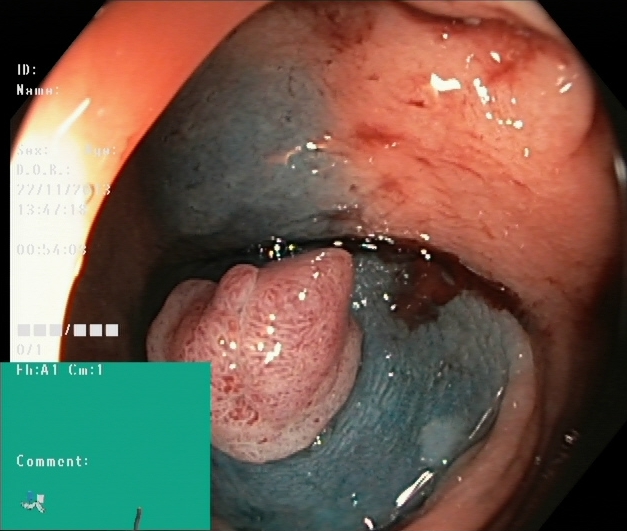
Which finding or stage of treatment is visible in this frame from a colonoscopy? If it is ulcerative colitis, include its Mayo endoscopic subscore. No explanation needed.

dyed and lifted polyp (pre-resection)